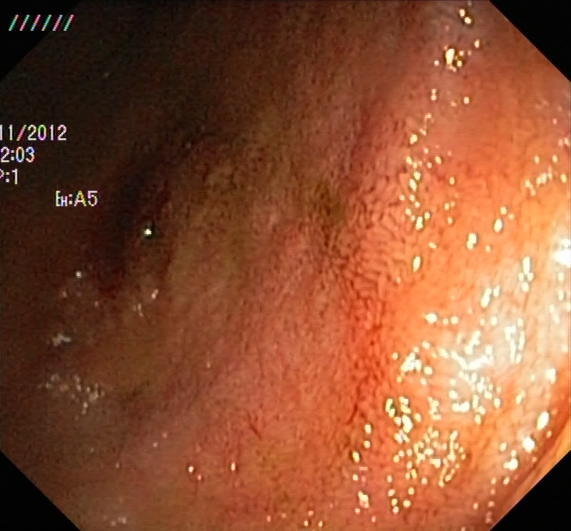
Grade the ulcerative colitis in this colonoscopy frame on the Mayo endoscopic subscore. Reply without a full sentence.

ulcerative colitis, Mayo endoscopic subscore 2